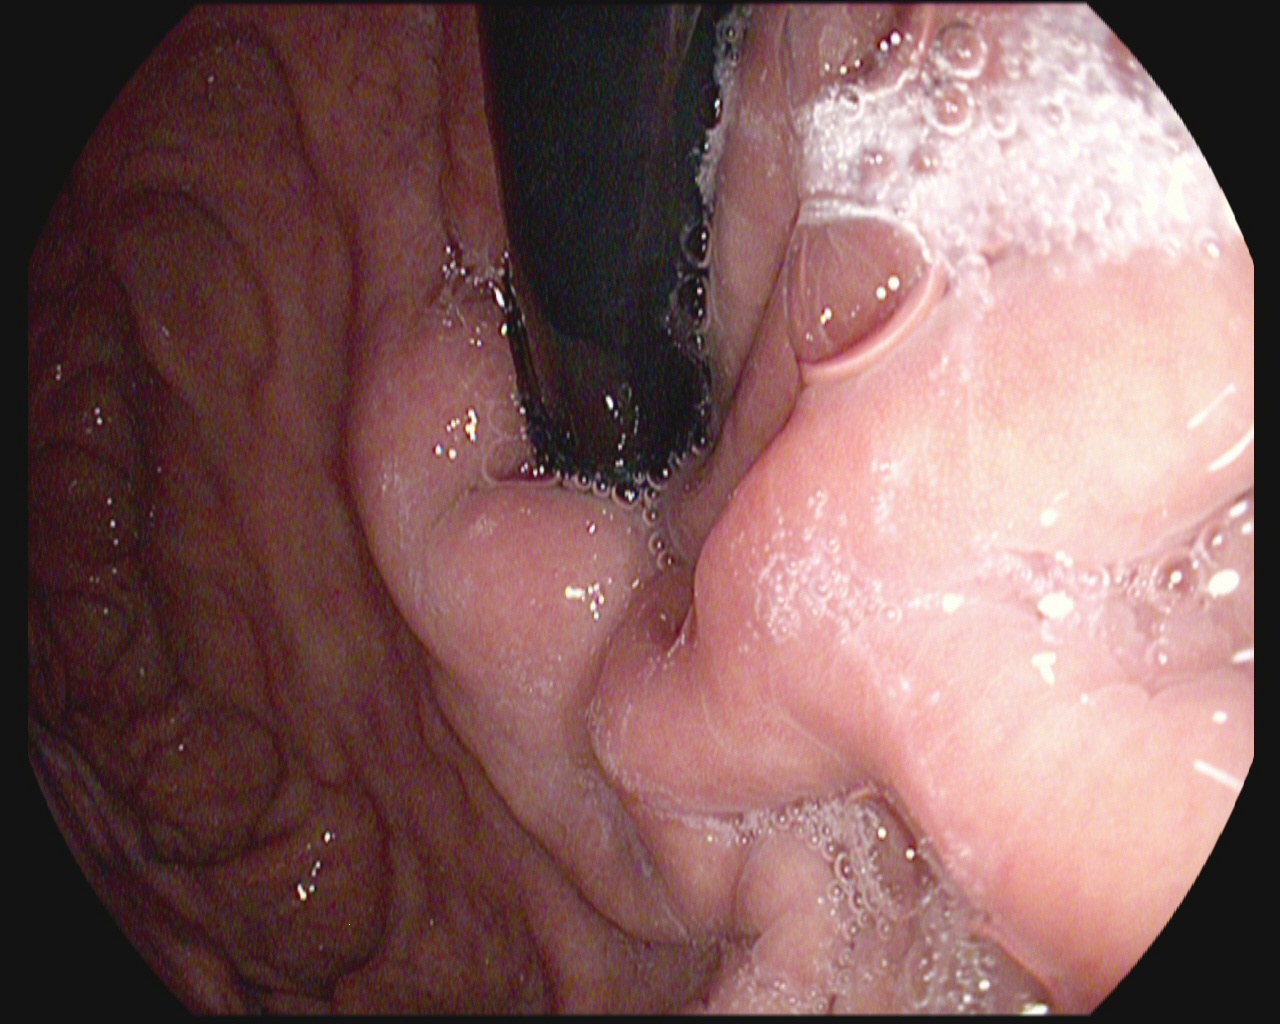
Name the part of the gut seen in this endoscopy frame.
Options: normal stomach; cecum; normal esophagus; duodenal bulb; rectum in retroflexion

normal stomach